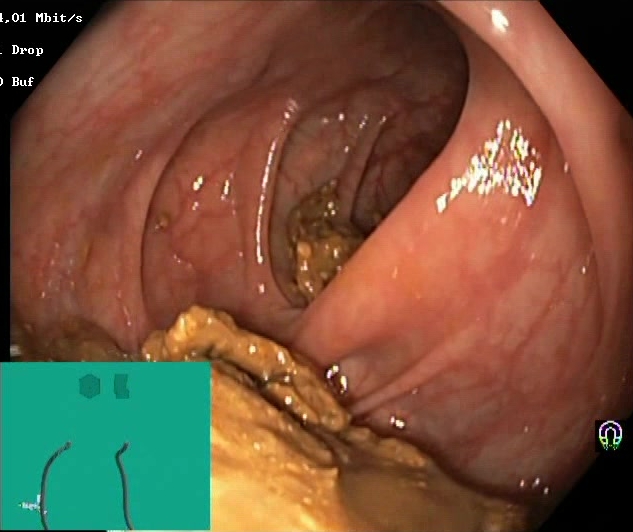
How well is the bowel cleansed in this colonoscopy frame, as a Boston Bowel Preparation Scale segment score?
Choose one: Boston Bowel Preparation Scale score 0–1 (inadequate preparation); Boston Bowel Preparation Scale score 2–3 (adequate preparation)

Boston Bowel Preparation Scale score 0–1 (inadequate preparation)